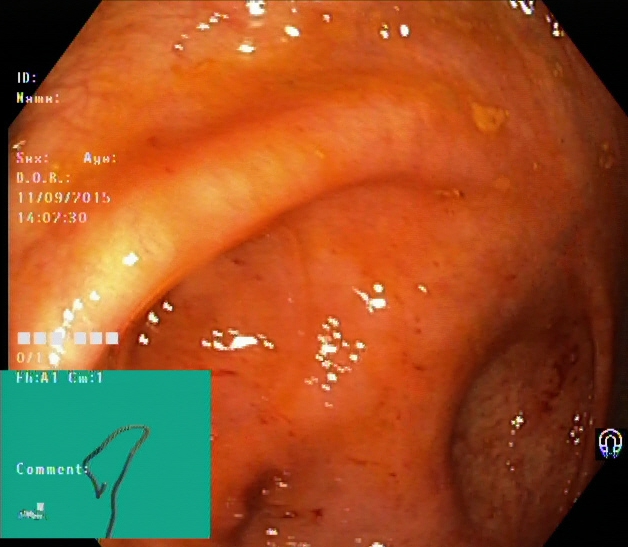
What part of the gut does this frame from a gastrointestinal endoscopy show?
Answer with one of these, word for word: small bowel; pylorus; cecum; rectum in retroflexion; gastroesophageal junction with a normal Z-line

cecum